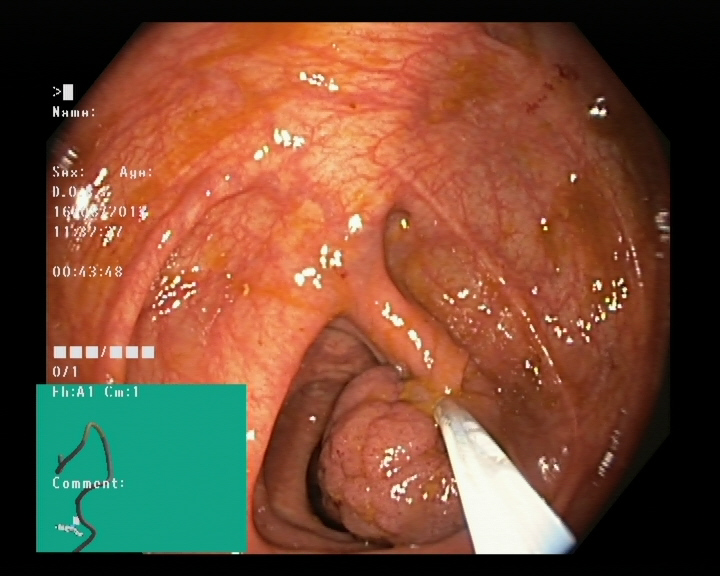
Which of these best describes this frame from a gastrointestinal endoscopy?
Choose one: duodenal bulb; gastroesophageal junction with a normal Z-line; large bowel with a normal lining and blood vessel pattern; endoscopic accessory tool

endoscopic accessory tool